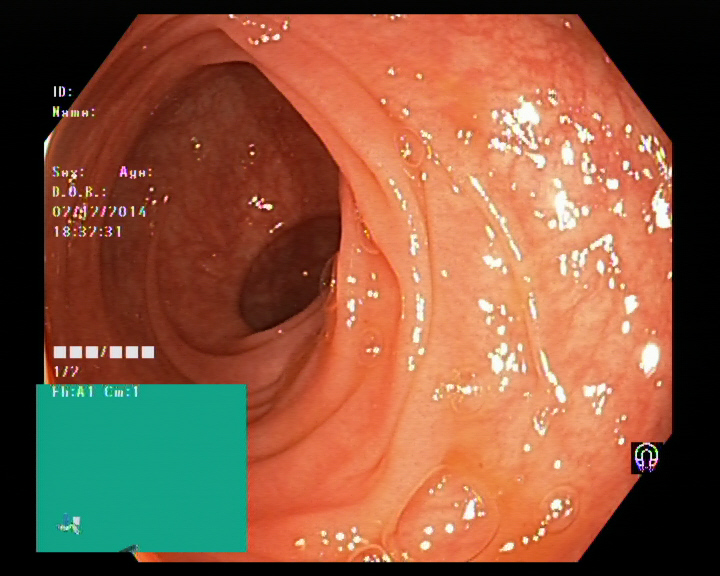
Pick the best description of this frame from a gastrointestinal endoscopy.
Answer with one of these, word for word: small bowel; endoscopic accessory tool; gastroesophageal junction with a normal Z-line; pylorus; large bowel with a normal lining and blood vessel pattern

large bowel with a normal lining and blood vessel pattern